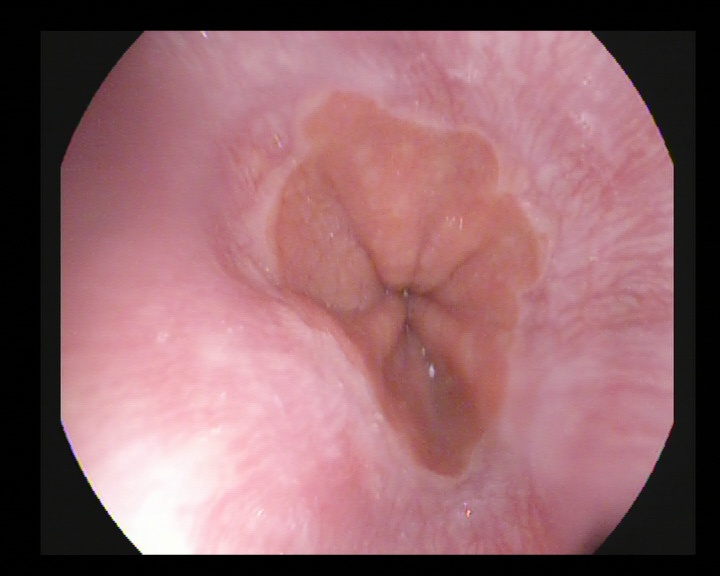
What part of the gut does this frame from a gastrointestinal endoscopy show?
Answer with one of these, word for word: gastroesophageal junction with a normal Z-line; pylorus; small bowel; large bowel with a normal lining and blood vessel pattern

gastroesophageal junction with a normal Z-line